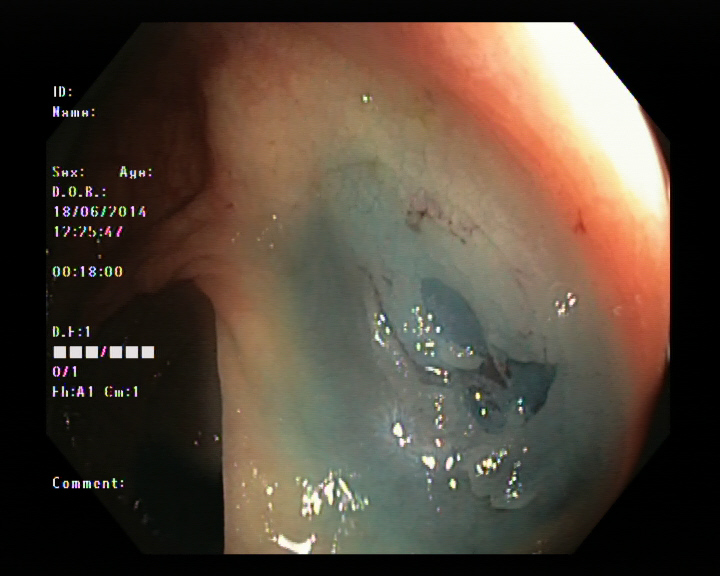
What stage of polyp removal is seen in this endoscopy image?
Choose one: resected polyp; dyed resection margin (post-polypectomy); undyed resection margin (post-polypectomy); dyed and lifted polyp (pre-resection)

dyed resection margin (post-polypectomy)